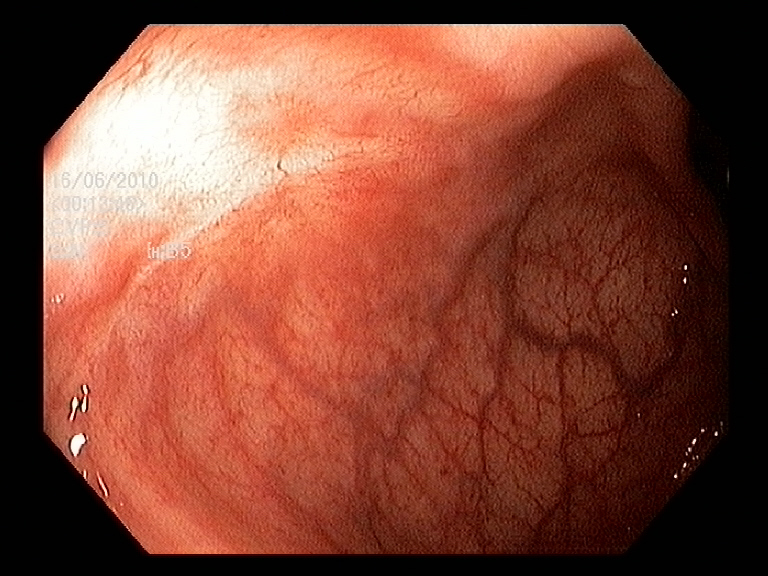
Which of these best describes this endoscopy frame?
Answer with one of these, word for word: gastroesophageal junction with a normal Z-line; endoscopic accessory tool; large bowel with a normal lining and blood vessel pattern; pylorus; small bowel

large bowel with a normal lining and blood vessel pattern